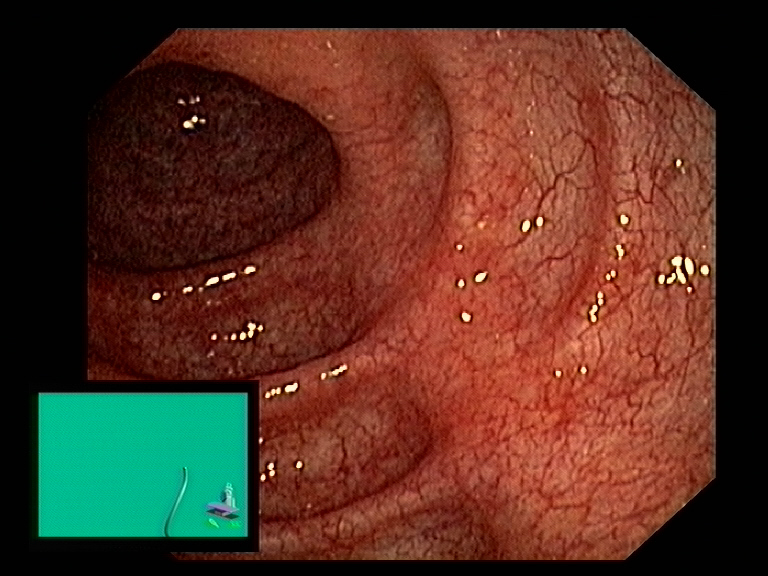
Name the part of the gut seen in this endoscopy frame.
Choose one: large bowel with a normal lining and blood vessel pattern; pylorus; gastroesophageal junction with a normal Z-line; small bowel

large bowel with a normal lining and blood vessel pattern